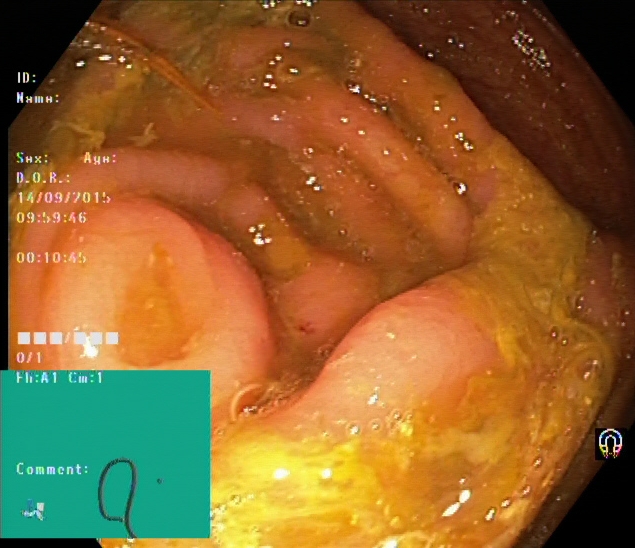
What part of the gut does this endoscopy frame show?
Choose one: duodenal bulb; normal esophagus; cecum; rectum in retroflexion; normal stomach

cecum